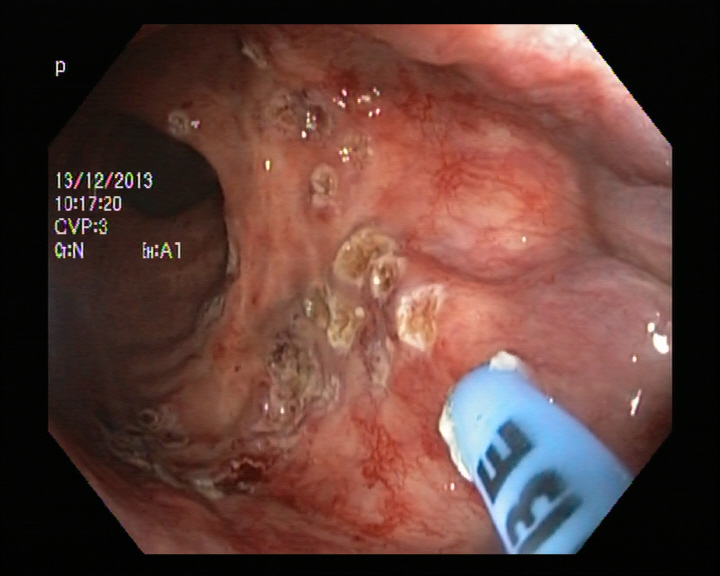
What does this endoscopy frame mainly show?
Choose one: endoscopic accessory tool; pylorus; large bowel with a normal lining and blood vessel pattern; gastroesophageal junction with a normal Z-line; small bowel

endoscopic accessory tool